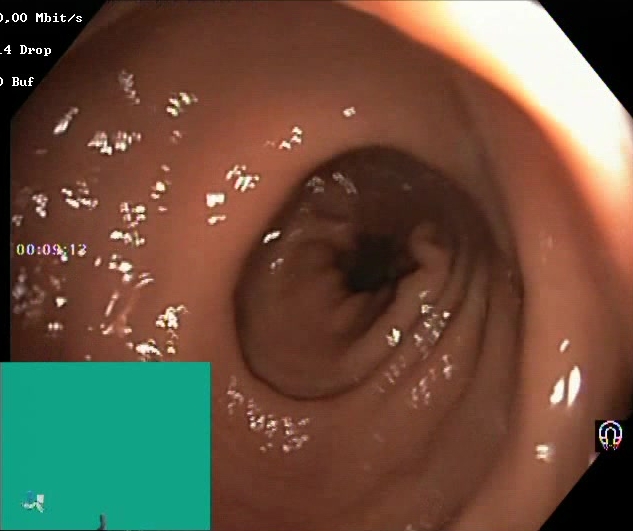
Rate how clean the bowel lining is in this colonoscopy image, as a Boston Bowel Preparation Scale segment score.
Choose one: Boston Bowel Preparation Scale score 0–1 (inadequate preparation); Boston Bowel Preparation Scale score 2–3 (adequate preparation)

Boston Bowel Preparation Scale score 2–3 (adequate preparation)